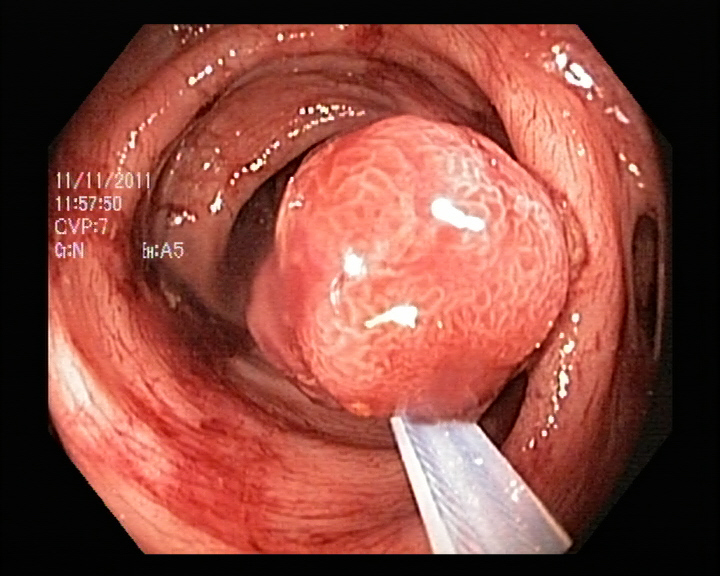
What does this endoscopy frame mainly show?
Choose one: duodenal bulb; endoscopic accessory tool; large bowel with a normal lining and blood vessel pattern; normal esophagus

endoscopic accessory tool